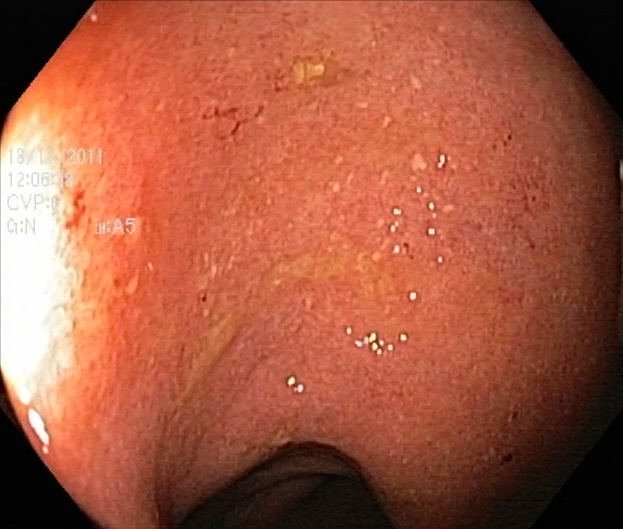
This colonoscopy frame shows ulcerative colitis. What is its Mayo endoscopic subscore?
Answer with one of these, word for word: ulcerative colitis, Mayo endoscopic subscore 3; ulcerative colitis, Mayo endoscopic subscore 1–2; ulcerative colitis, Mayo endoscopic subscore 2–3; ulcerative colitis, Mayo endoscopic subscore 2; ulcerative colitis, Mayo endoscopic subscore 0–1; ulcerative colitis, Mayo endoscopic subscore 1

ulcerative colitis, Mayo endoscopic subscore 2